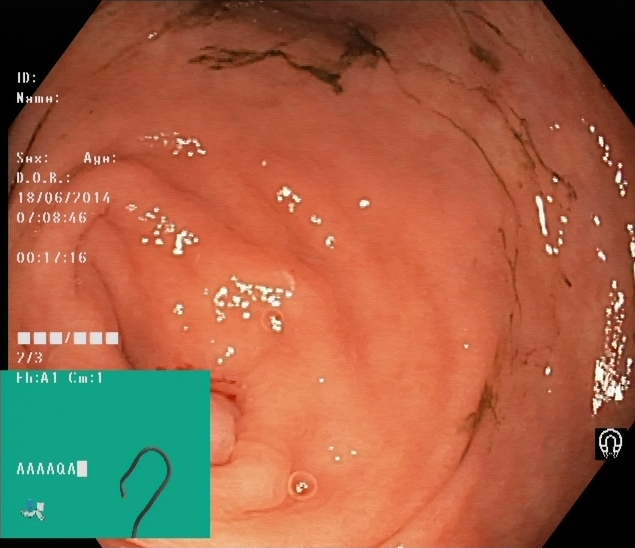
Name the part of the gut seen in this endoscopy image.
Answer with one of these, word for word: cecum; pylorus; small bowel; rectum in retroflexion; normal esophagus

cecum